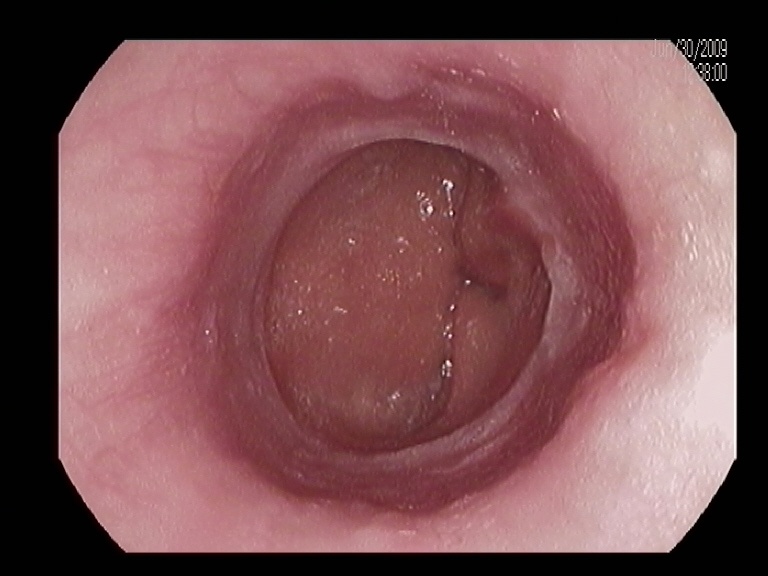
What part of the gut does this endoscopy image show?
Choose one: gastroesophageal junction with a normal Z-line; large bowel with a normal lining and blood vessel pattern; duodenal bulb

gastroesophageal junction with a normal Z-line